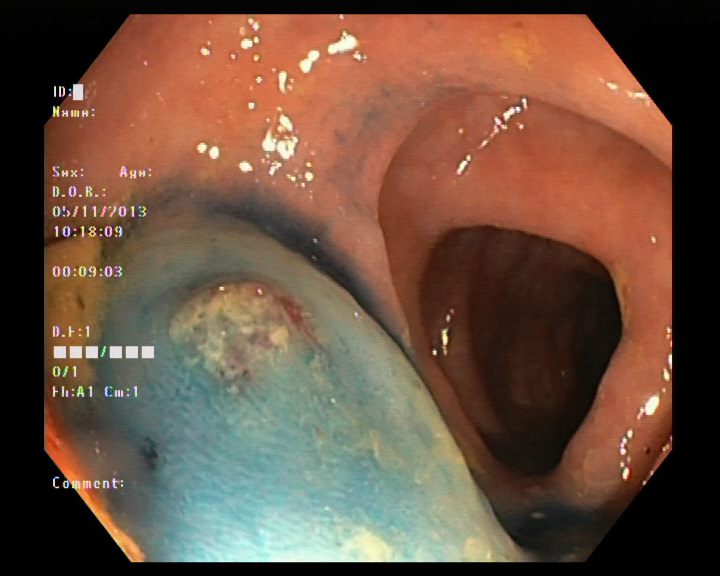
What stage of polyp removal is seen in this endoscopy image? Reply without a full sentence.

dyed and lifted polyp (pre-resection)